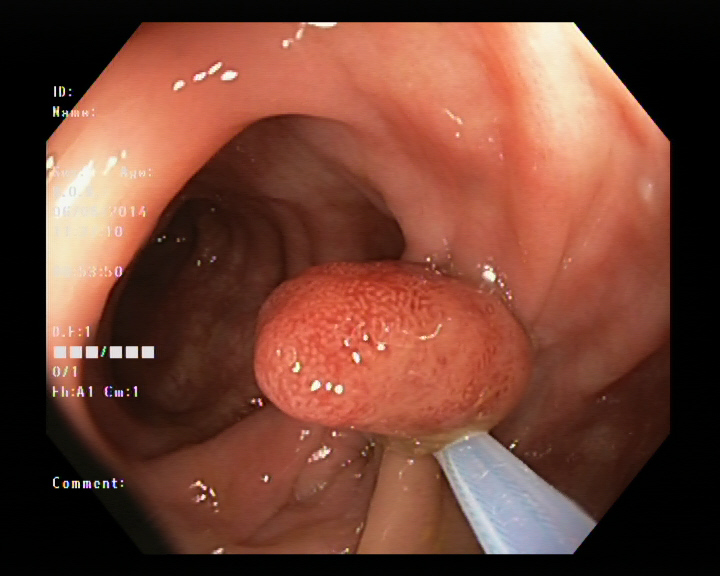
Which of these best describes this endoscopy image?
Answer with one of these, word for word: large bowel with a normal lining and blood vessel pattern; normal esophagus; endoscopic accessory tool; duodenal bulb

endoscopic accessory tool